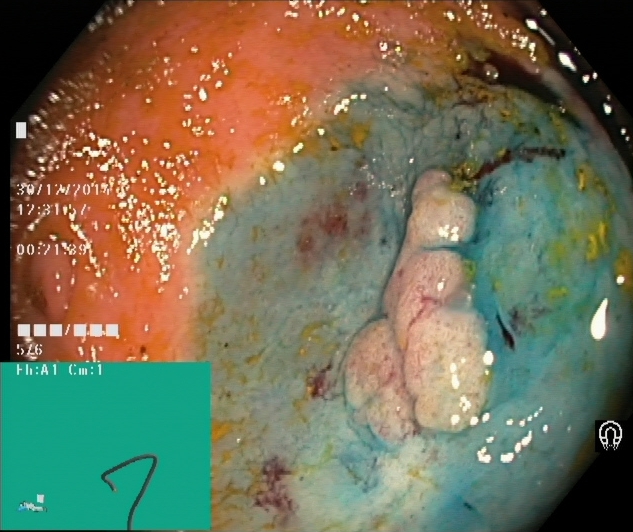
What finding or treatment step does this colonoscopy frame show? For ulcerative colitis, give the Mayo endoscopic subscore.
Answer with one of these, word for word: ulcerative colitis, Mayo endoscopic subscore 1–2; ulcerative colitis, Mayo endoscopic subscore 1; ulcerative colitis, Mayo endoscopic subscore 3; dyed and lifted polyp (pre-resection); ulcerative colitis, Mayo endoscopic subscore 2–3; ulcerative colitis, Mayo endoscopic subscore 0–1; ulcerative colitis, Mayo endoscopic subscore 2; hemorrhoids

dyed and lifted polyp (pre-resection)